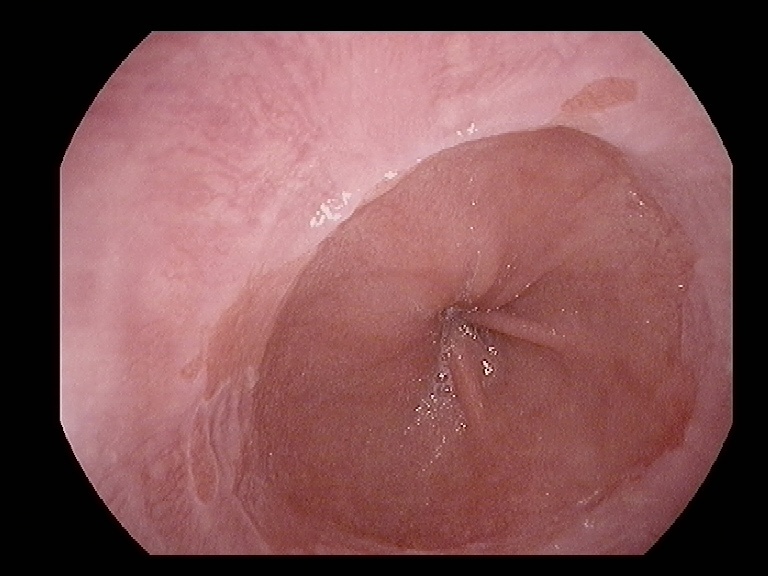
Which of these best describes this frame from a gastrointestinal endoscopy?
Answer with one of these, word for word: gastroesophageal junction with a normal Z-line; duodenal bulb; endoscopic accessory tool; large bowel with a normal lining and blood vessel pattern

gastroesophageal junction with a normal Z-line